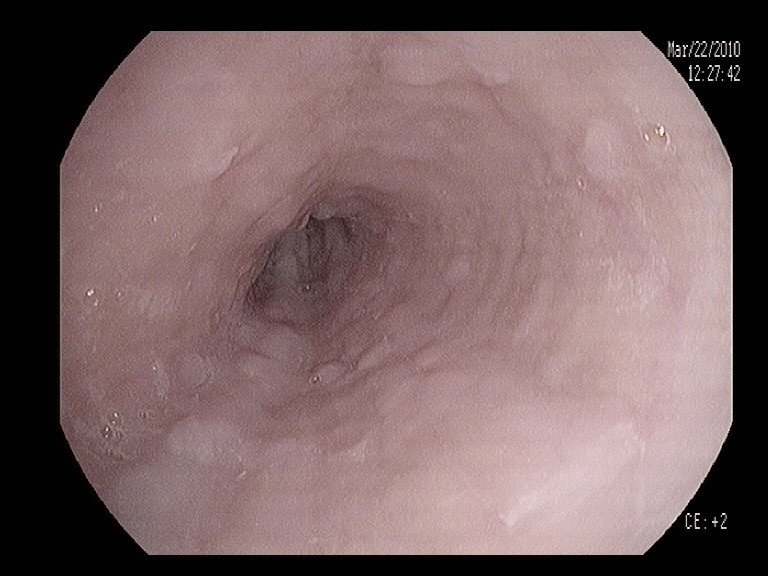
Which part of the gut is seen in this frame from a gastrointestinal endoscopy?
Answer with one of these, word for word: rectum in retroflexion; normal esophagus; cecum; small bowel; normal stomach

normal esophagus